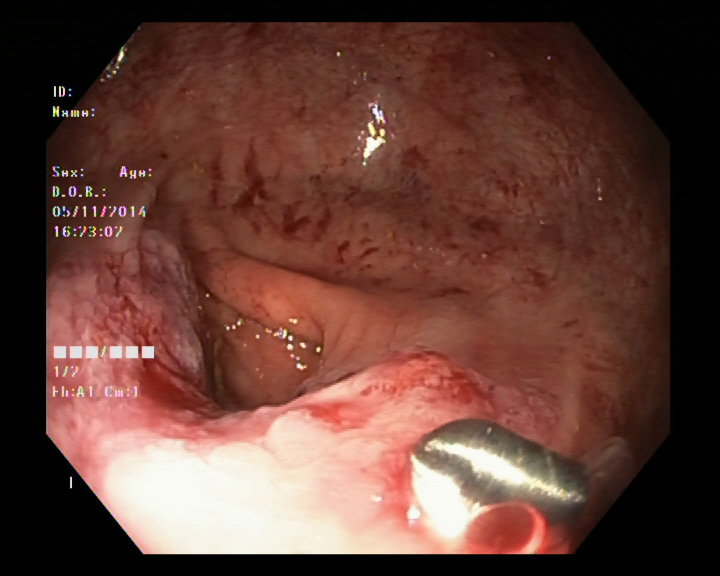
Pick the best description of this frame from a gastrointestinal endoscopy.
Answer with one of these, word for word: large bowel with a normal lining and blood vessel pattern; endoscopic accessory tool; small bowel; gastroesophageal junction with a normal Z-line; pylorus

endoscopic accessory tool